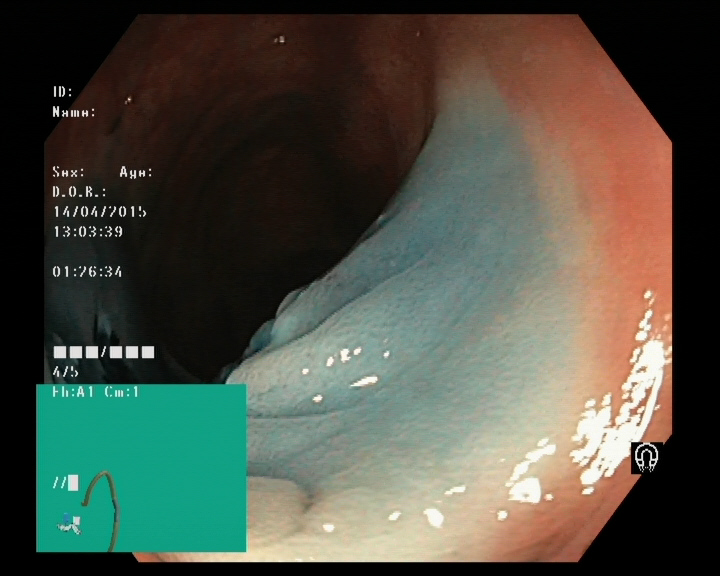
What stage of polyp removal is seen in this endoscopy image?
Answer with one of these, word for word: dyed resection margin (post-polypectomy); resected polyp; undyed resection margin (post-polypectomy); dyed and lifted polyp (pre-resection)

dyed and lifted polyp (pre-resection)